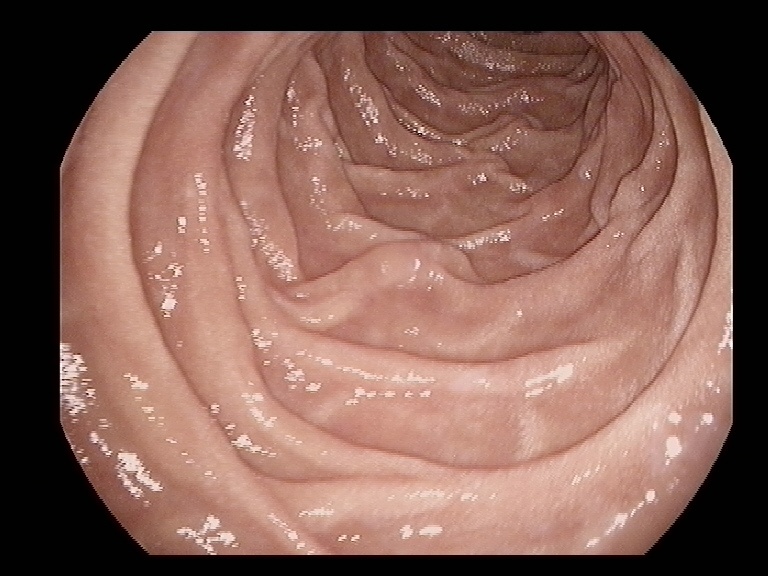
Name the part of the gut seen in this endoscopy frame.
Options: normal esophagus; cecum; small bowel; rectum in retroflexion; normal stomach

small bowel